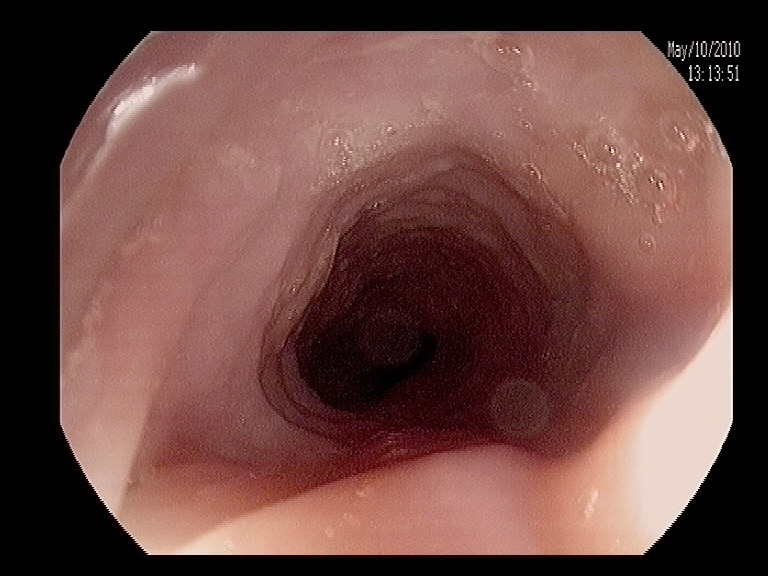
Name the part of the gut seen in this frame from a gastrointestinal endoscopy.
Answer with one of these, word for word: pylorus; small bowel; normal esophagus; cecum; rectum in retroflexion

normal esophagus